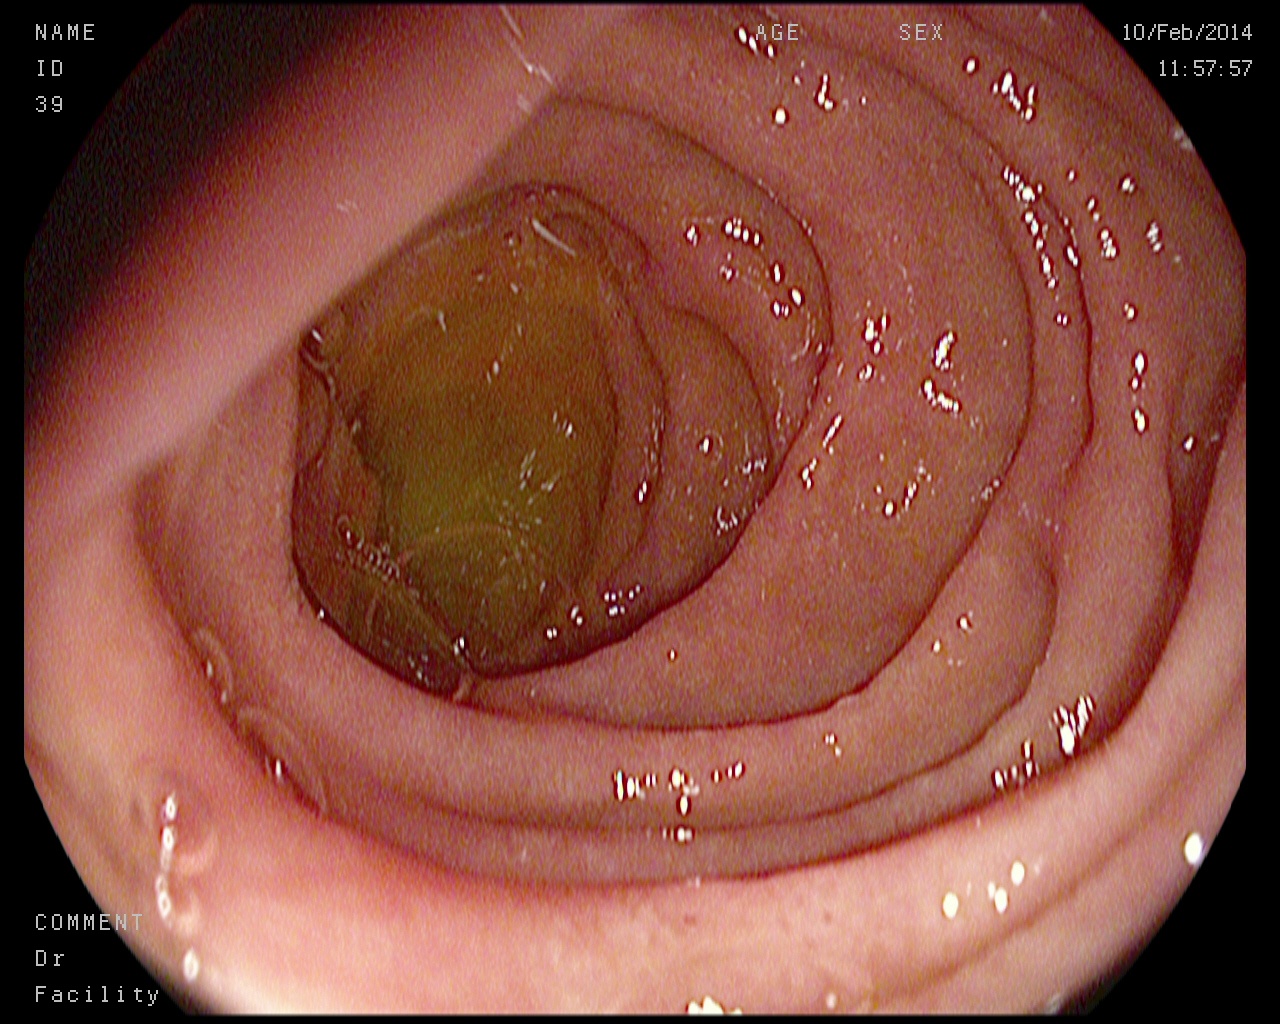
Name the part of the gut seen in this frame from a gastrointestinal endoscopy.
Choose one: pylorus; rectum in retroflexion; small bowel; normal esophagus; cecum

small bowel